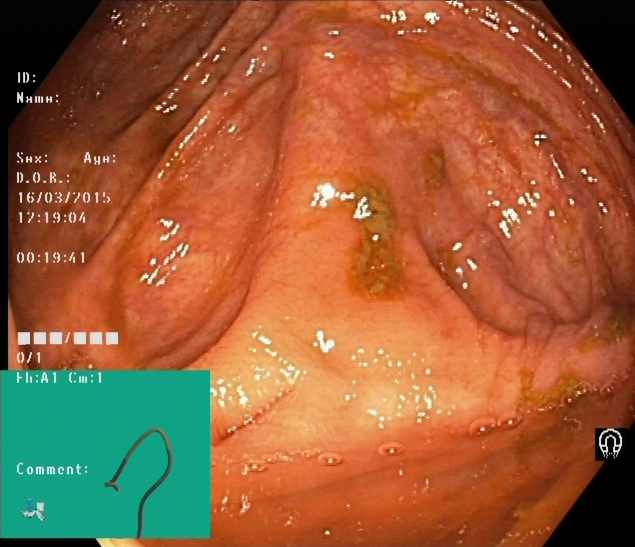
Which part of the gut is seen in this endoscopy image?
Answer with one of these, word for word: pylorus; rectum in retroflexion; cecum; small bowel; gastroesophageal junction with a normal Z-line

cecum